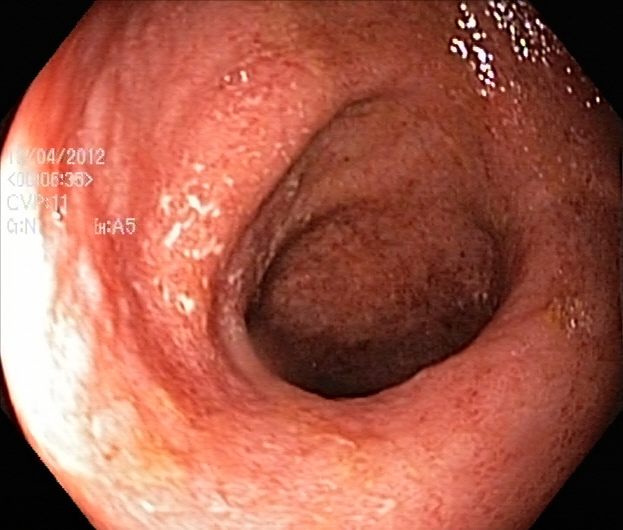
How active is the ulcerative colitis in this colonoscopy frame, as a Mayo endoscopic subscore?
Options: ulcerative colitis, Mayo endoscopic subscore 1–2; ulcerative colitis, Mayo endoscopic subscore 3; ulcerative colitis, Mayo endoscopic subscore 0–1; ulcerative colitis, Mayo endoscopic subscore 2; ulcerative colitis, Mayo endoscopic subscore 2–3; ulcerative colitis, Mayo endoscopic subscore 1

ulcerative colitis, Mayo endoscopic subscore 2